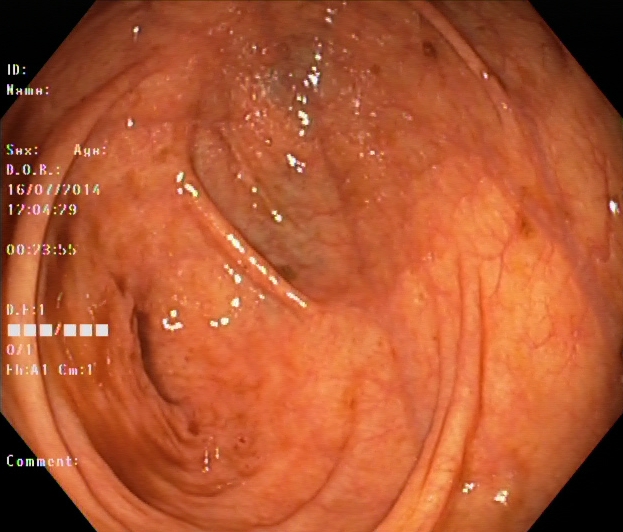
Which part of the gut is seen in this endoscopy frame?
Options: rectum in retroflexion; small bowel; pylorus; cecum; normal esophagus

cecum